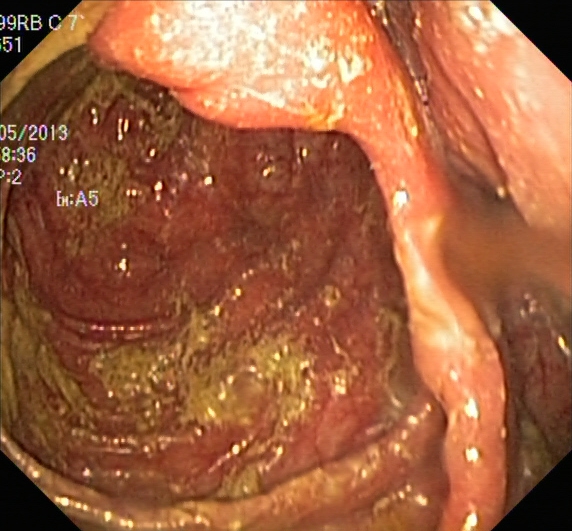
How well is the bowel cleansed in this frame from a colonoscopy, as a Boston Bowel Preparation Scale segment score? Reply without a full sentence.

Boston Bowel Preparation Scale score 0–1 (inadequate preparation)